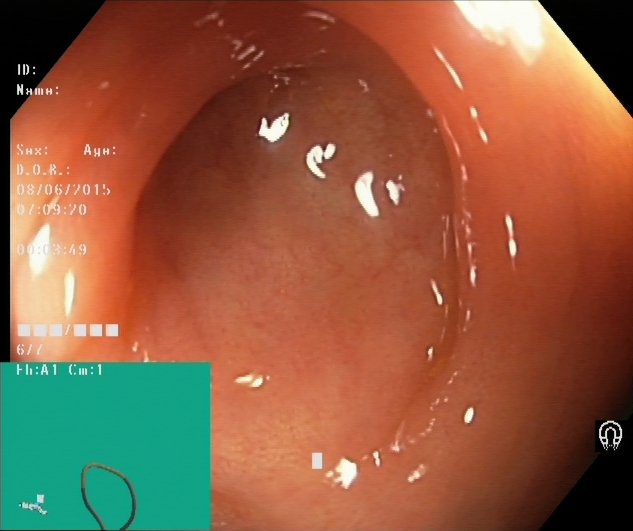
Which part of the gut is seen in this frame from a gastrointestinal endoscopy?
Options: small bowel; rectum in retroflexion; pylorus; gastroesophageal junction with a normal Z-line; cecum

cecum